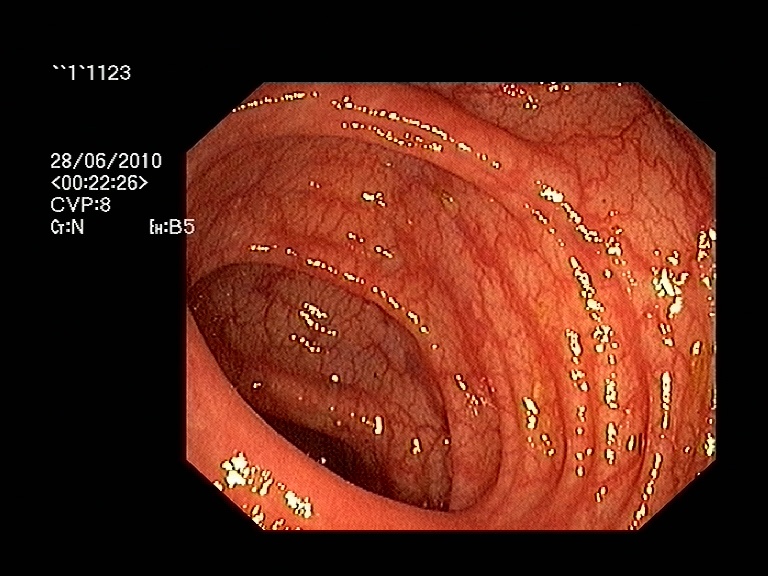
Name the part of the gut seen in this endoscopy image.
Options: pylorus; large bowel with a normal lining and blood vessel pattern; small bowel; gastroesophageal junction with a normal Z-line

large bowel with a normal lining and blood vessel pattern